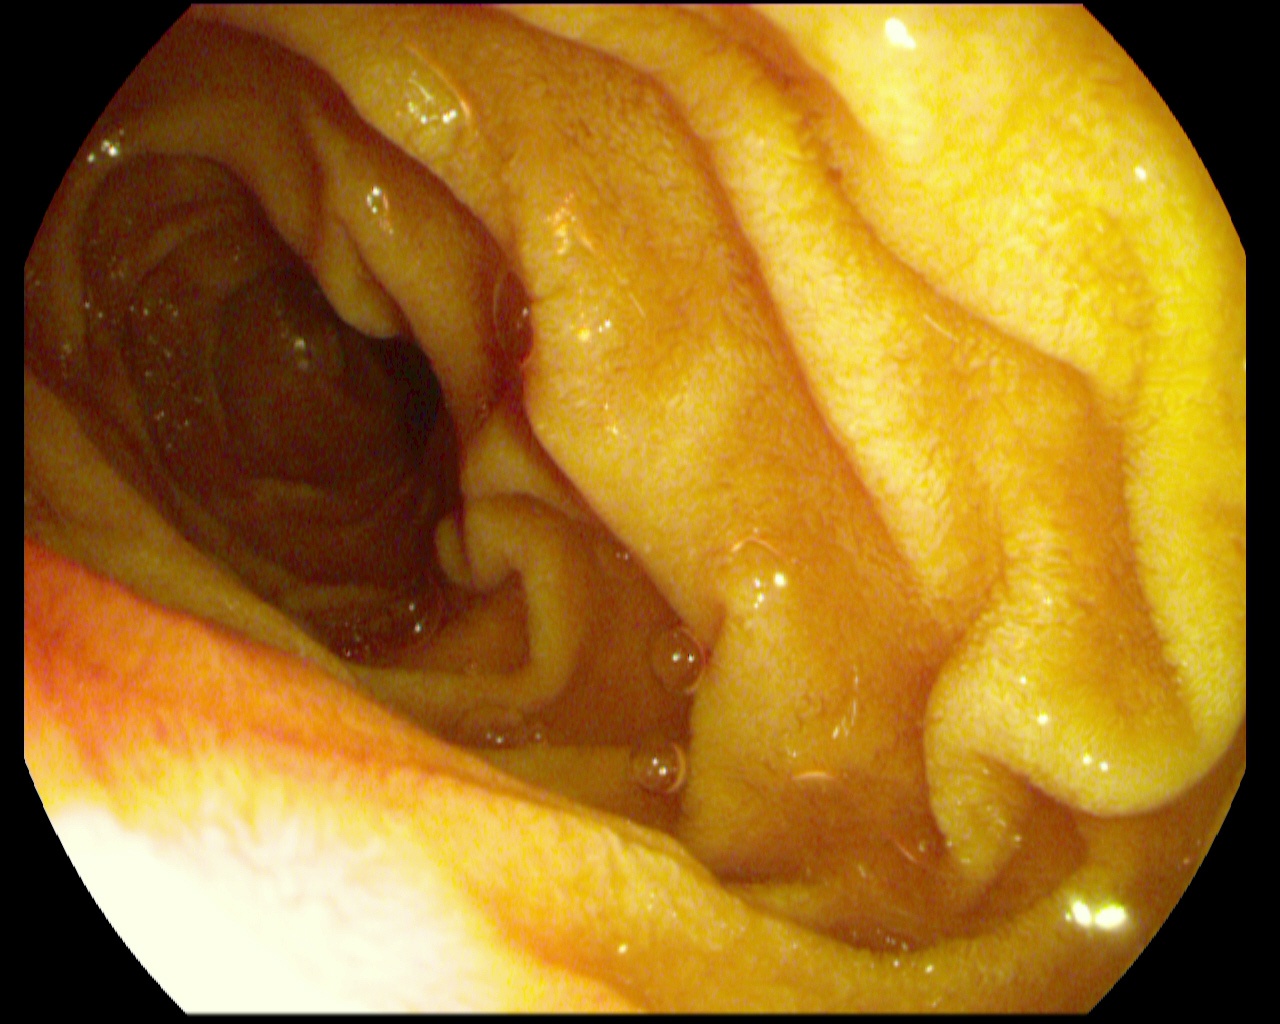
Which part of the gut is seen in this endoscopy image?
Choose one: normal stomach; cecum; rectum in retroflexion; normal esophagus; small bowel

small bowel